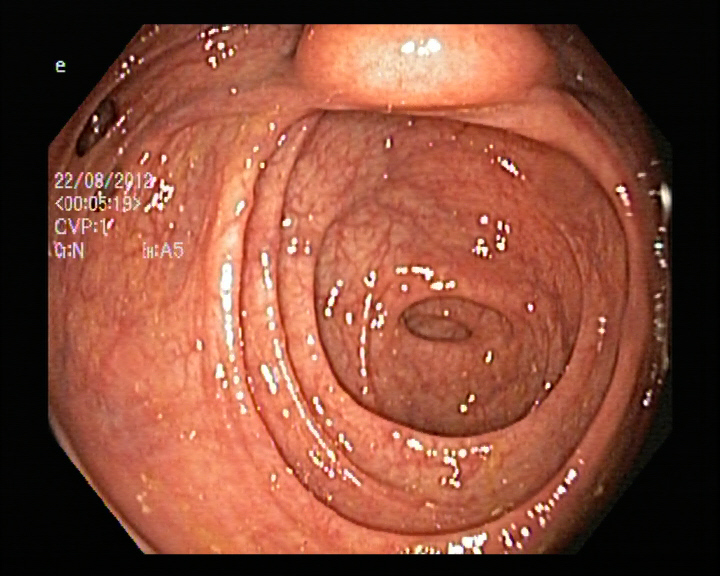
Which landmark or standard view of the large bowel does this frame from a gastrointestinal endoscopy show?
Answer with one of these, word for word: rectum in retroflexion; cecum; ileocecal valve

ileocecal valve